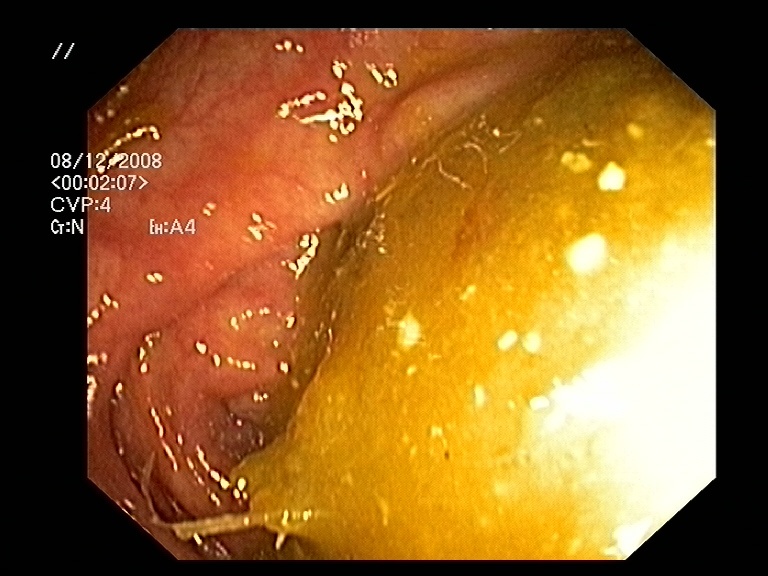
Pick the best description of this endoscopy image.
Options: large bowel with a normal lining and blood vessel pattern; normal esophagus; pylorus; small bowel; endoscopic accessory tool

large bowel with a normal lining and blood vessel pattern